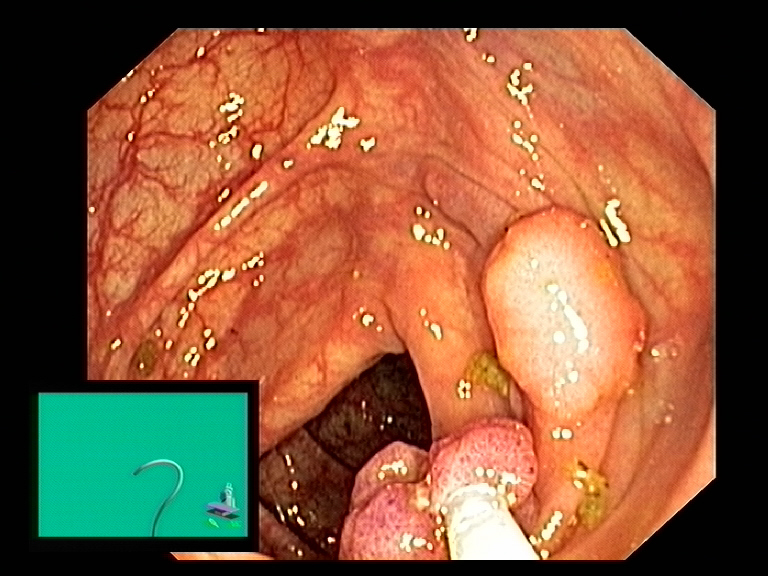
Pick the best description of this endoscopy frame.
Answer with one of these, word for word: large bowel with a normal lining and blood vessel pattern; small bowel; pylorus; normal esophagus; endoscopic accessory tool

endoscopic accessory tool